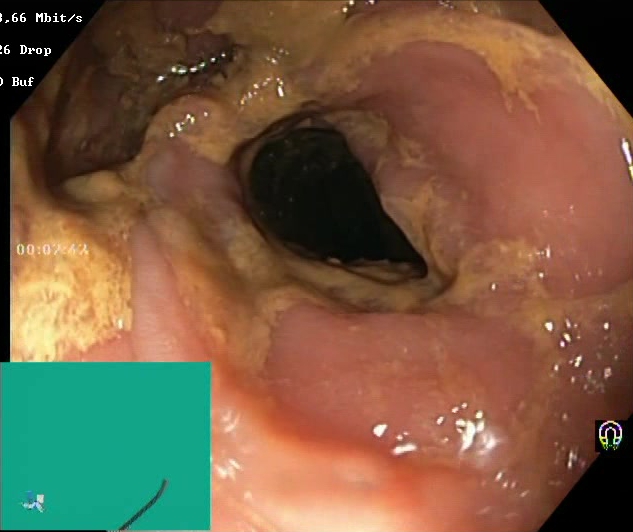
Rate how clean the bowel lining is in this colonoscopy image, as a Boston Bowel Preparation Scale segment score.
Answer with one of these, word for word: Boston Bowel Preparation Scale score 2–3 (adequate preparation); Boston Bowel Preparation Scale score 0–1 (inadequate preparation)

Boston Bowel Preparation Scale score 0–1 (inadequate preparation)